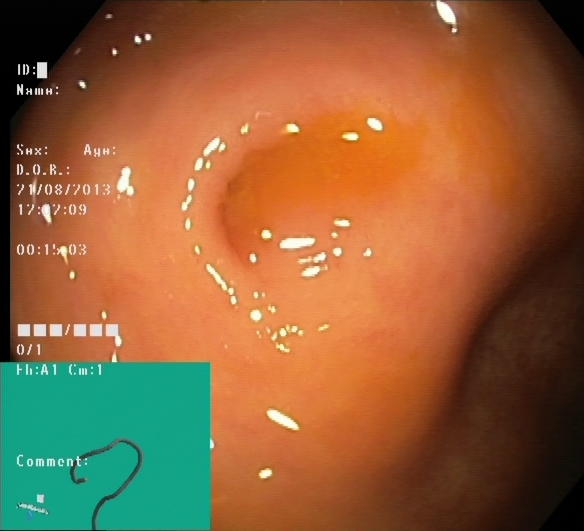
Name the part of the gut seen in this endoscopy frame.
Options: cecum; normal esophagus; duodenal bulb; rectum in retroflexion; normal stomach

cecum